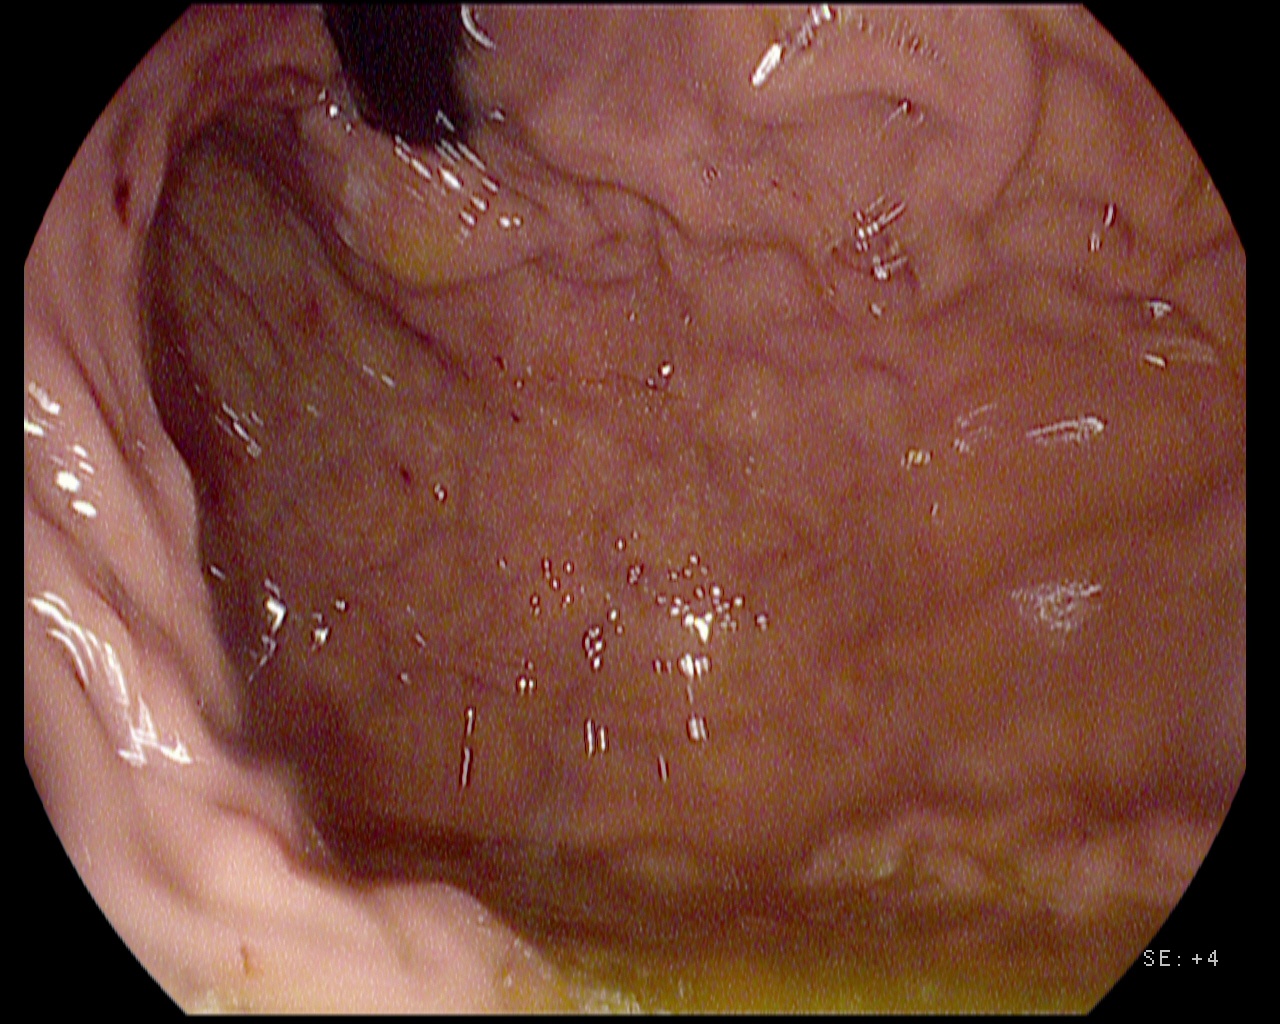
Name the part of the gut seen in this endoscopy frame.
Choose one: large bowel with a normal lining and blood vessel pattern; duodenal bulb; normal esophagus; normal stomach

normal stomach